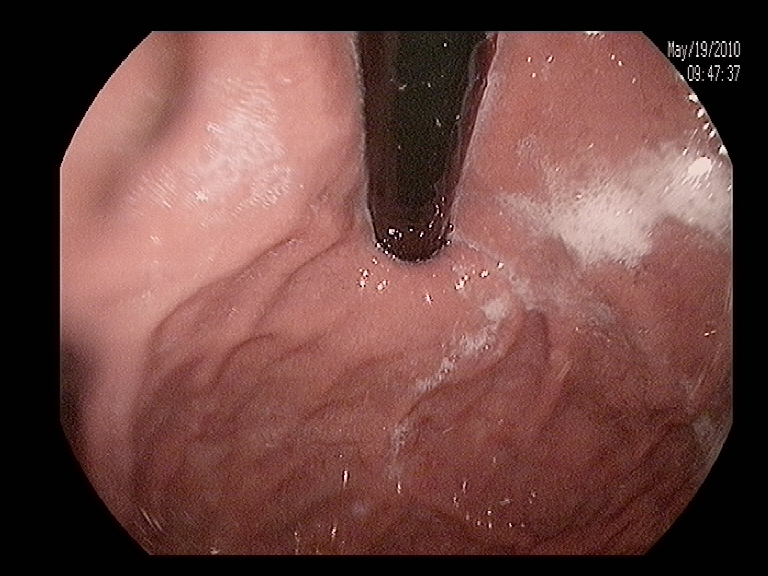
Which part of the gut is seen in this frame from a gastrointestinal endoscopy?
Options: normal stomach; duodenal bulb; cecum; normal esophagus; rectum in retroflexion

normal stomach